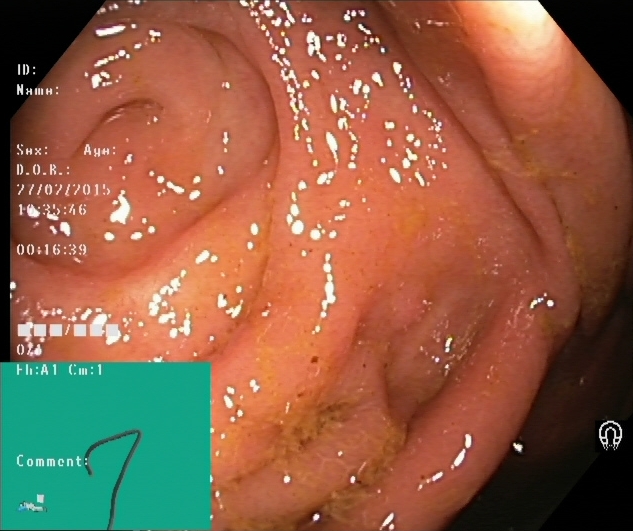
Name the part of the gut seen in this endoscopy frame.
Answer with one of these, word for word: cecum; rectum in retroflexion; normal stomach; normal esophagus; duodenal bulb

cecum